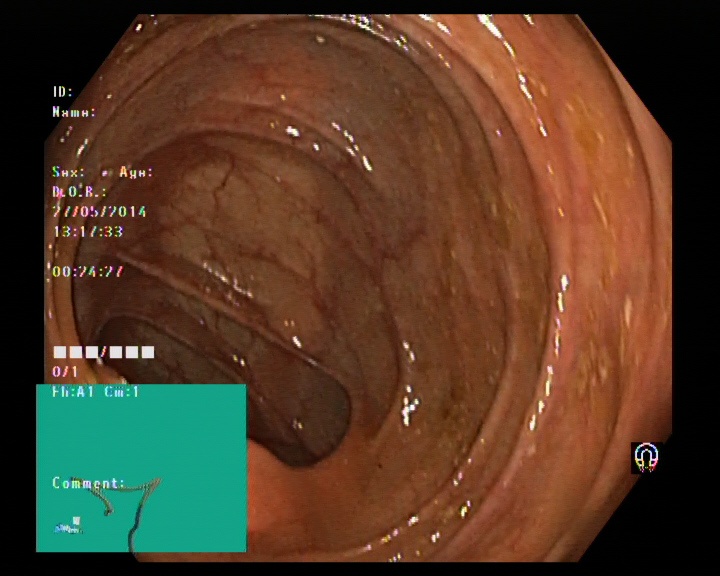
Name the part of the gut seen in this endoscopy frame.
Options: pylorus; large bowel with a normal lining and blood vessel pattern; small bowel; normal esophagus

large bowel with a normal lining and blood vessel pattern